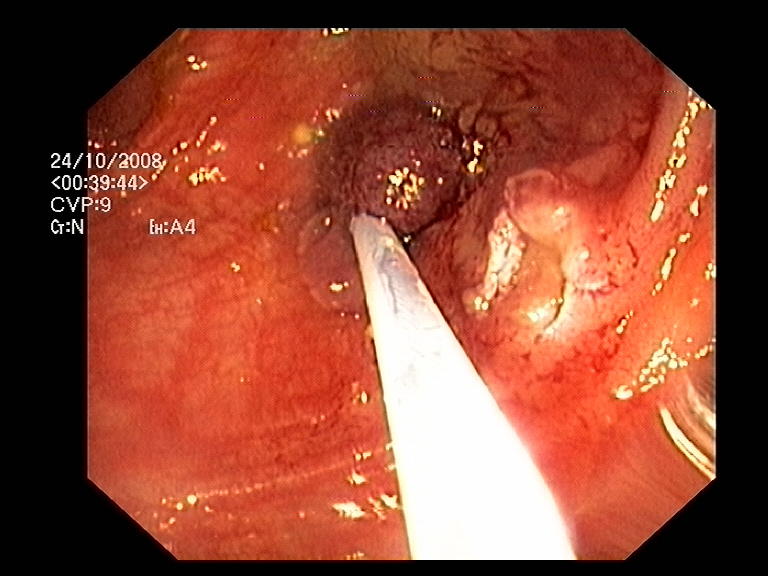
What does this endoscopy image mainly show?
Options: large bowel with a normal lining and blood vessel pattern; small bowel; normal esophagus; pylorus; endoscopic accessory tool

endoscopic accessory tool